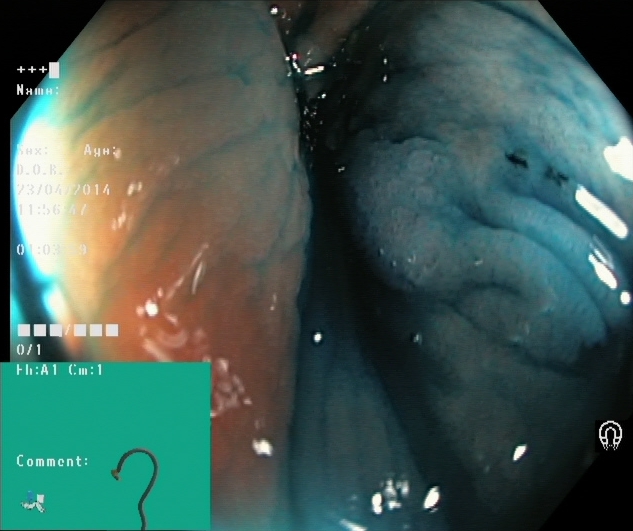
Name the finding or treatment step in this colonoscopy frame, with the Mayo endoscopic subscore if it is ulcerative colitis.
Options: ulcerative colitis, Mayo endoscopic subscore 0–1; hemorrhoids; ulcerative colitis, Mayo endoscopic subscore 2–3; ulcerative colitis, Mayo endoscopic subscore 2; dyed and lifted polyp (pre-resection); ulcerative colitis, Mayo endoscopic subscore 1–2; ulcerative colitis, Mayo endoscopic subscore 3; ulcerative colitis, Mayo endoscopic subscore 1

dyed and lifted polyp (pre-resection)